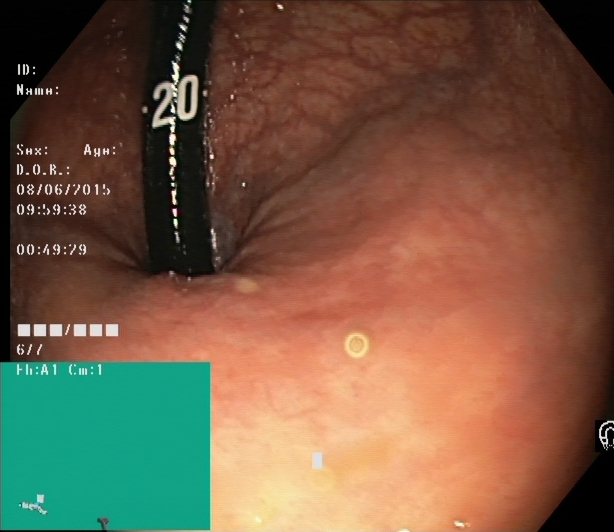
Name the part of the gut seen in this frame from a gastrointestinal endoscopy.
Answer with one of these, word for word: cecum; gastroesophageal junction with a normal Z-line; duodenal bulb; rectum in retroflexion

rectum in retroflexion